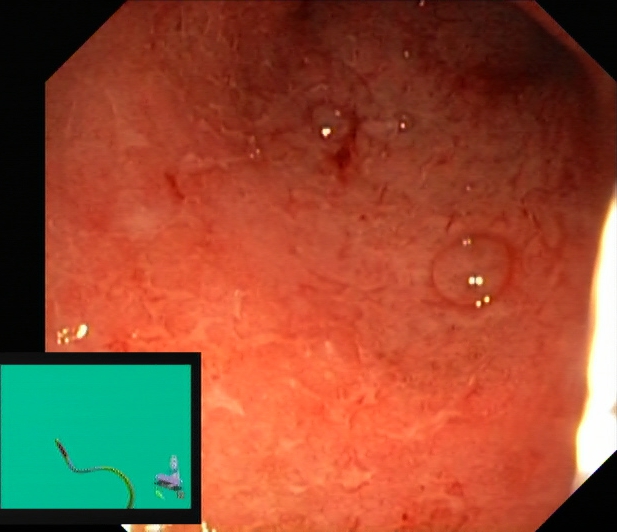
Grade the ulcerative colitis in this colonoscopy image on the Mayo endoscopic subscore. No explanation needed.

ulcerative colitis, Mayo endoscopic subscore 2